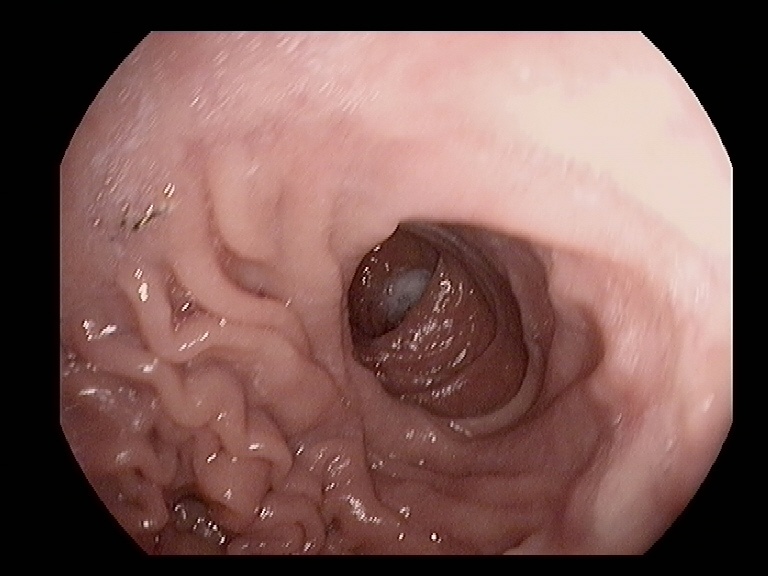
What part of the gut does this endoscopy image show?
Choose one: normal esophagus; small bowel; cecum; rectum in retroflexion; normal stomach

normal stomach